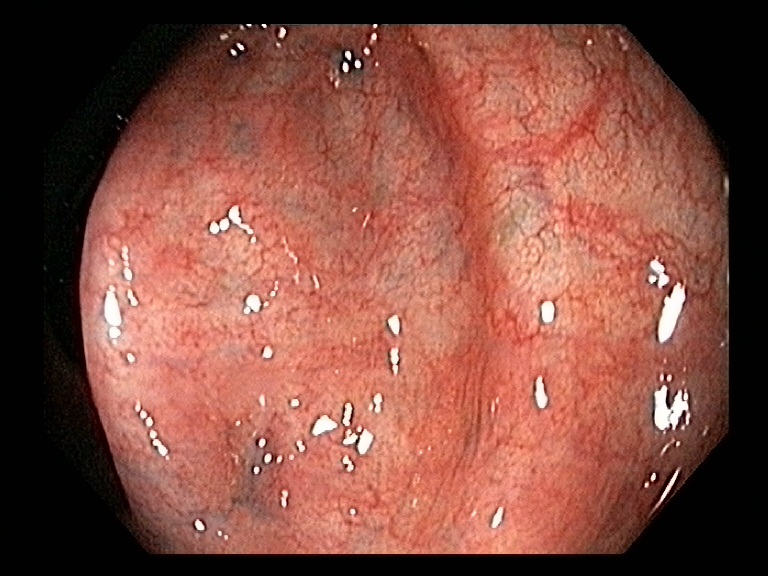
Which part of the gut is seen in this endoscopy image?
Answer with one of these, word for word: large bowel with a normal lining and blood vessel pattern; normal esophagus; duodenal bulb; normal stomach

large bowel with a normal lining and blood vessel pattern